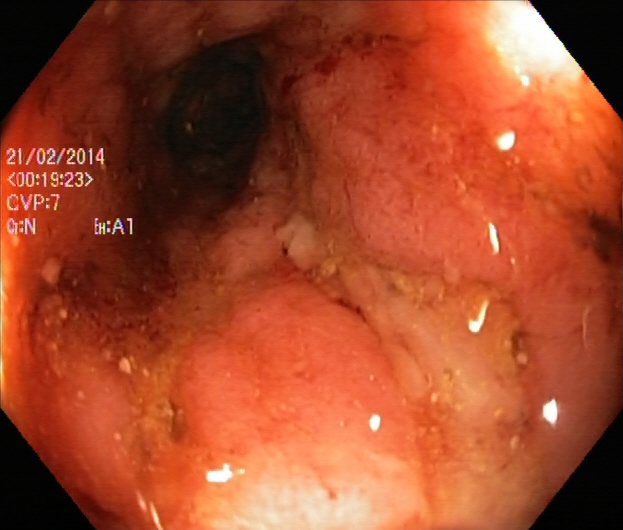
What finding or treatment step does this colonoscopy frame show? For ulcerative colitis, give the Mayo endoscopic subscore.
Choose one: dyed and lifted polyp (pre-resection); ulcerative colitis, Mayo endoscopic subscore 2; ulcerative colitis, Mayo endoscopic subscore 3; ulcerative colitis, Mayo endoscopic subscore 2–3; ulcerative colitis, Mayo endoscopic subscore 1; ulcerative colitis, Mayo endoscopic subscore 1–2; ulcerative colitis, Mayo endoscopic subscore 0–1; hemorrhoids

ulcerative colitis, Mayo endoscopic subscore 2